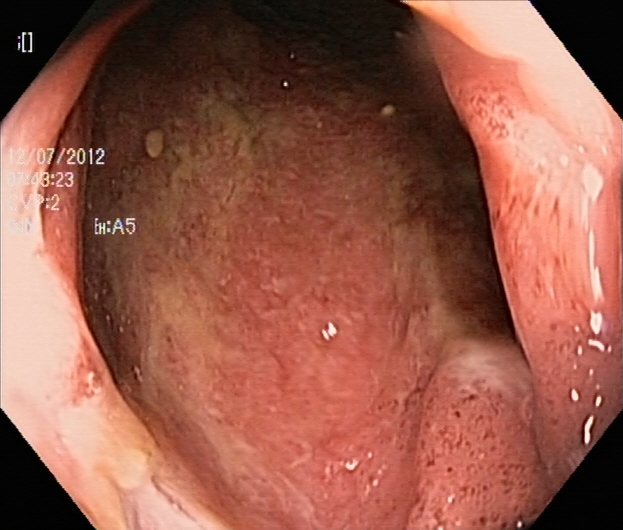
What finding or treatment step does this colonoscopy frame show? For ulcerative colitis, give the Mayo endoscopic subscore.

ulcerative colitis, Mayo endoscopic subscore 2